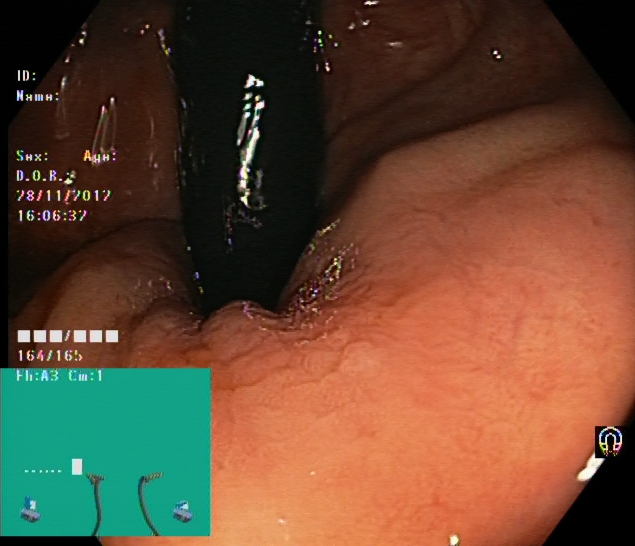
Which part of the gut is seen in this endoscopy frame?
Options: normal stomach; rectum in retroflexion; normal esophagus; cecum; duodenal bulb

rectum in retroflexion